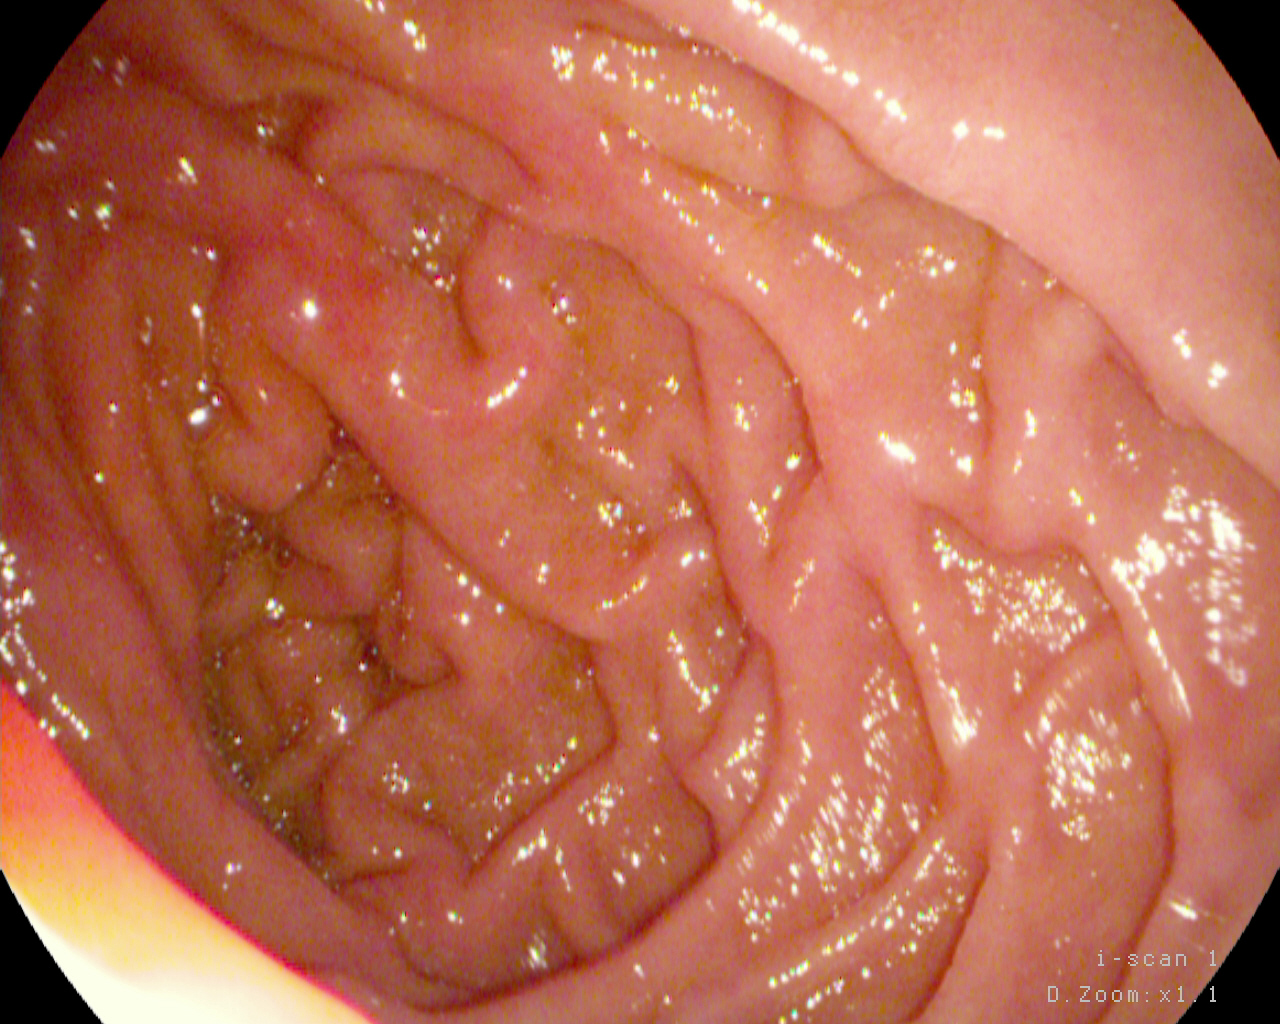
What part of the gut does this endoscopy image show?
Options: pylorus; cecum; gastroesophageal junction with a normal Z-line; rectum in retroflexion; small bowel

small bowel